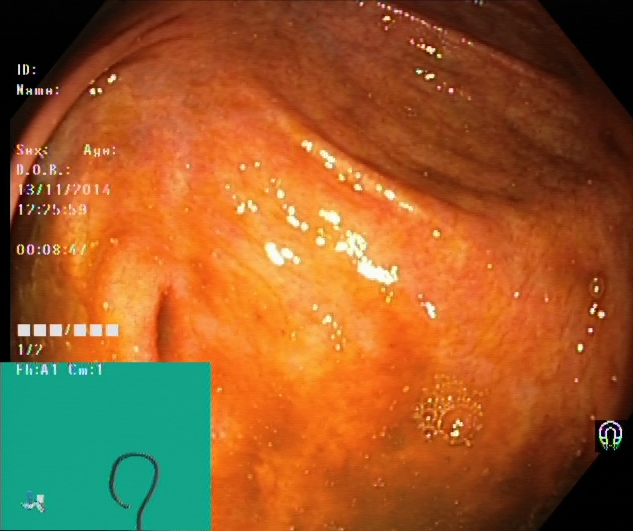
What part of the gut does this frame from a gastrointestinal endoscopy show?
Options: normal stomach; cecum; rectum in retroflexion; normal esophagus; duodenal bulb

cecum